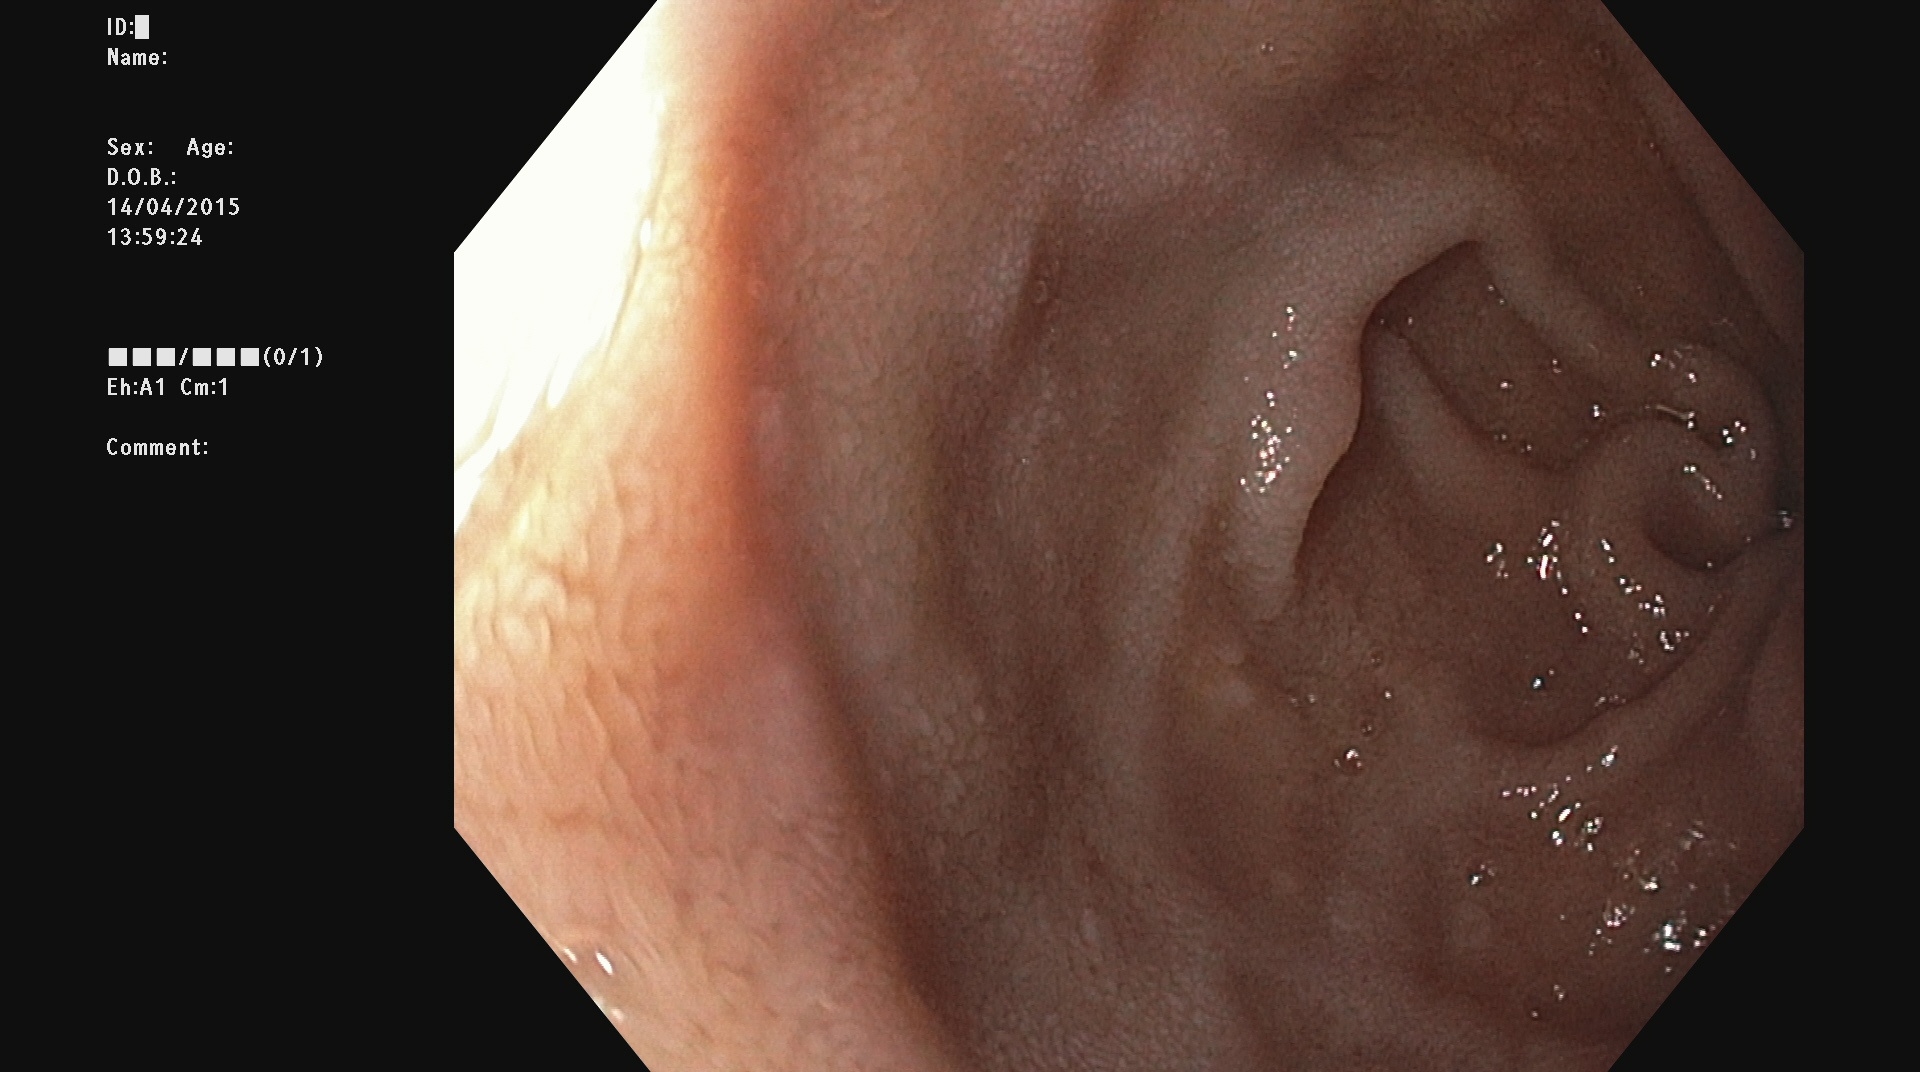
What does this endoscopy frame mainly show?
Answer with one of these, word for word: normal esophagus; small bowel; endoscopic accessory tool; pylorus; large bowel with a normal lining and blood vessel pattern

small bowel